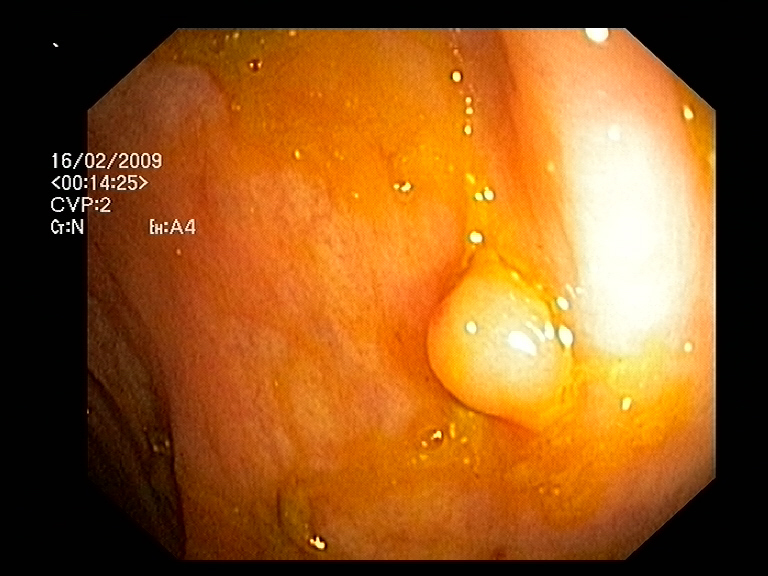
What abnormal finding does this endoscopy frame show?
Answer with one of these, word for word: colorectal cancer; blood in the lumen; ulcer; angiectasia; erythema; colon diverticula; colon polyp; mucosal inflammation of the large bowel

colon polyp